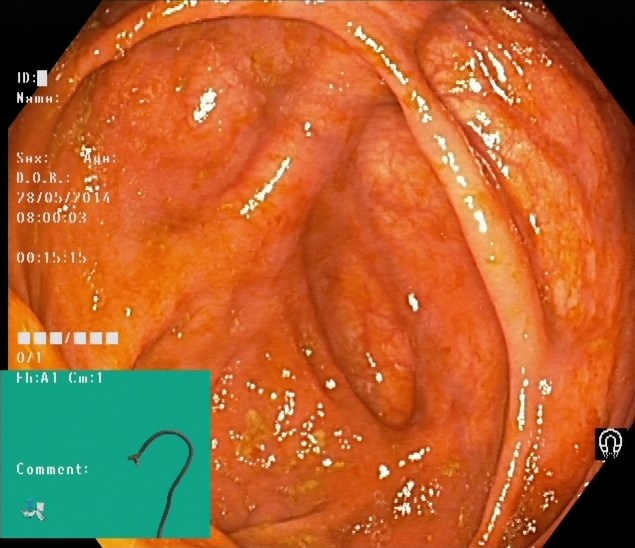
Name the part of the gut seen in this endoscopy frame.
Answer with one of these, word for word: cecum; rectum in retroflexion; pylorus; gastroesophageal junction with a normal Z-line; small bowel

cecum